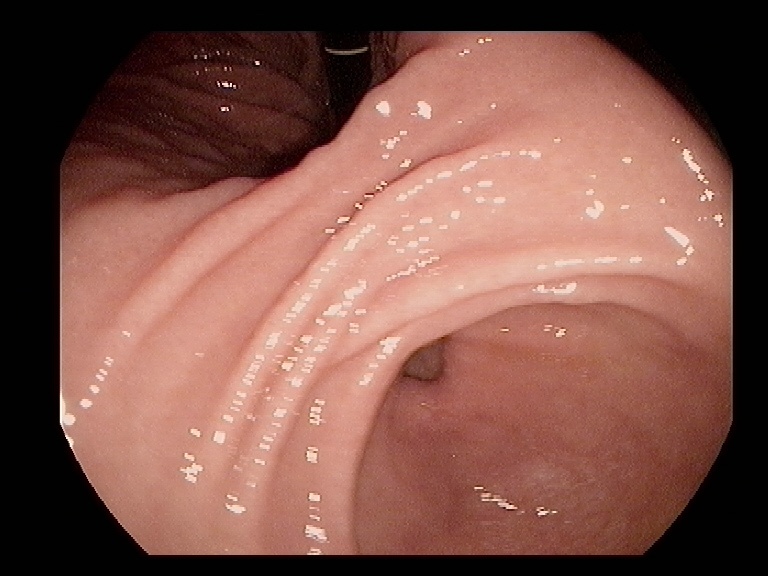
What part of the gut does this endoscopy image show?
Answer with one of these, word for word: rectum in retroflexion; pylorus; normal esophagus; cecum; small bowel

pylorus